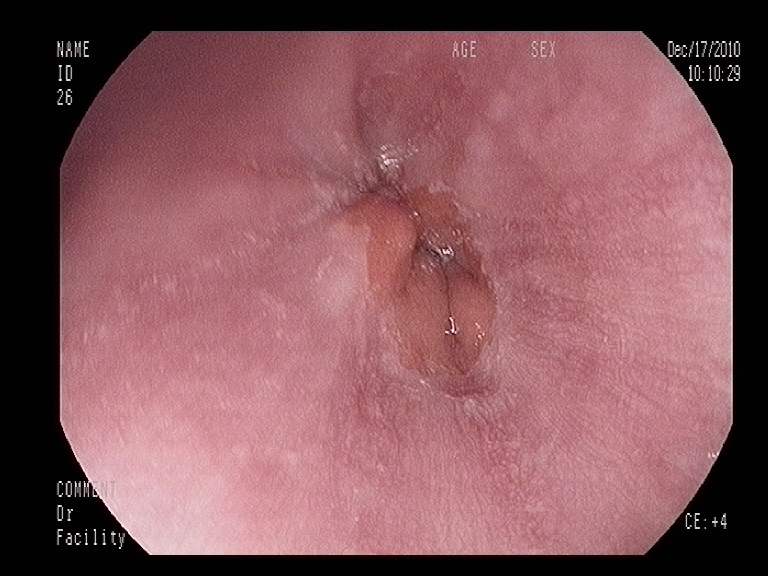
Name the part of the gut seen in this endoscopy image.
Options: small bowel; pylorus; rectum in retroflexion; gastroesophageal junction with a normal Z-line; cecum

gastroesophageal junction with a normal Z-line